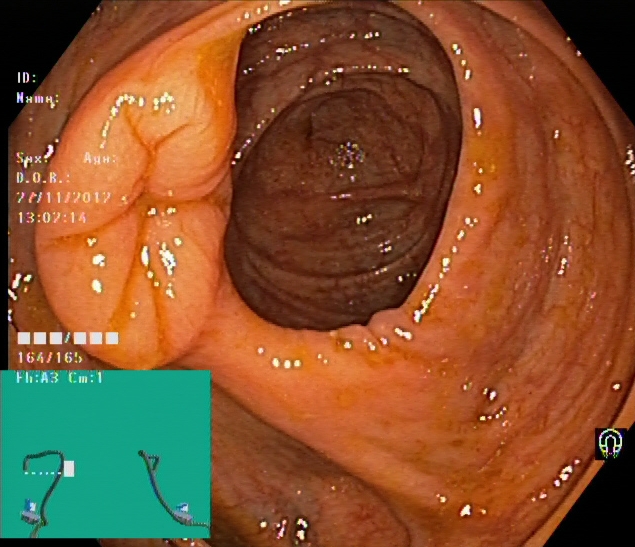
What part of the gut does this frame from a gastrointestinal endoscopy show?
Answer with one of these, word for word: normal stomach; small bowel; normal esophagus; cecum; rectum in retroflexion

cecum